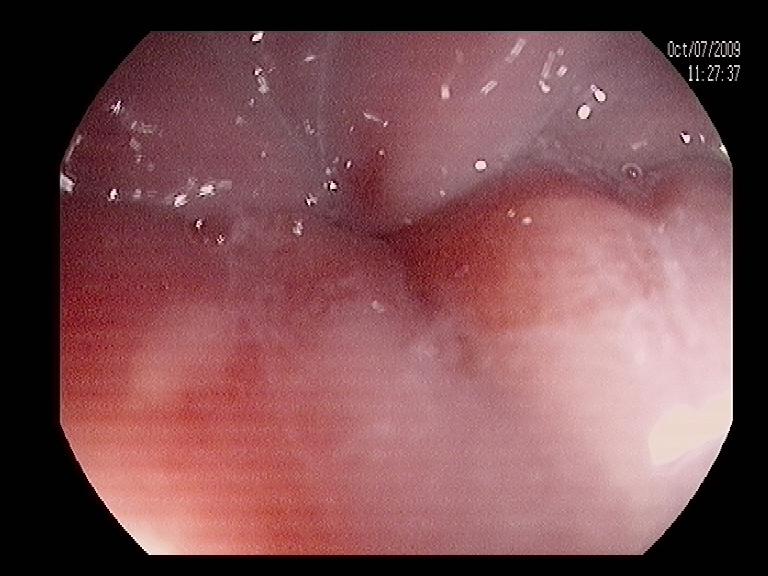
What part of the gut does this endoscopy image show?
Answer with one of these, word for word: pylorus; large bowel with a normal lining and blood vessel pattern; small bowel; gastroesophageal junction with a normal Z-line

gastroesophageal junction with a normal Z-line